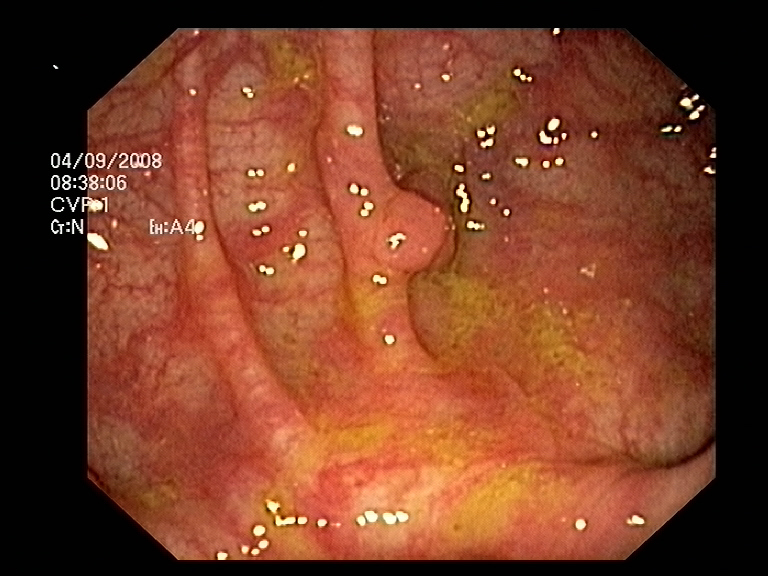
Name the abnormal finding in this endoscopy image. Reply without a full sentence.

colon polyp